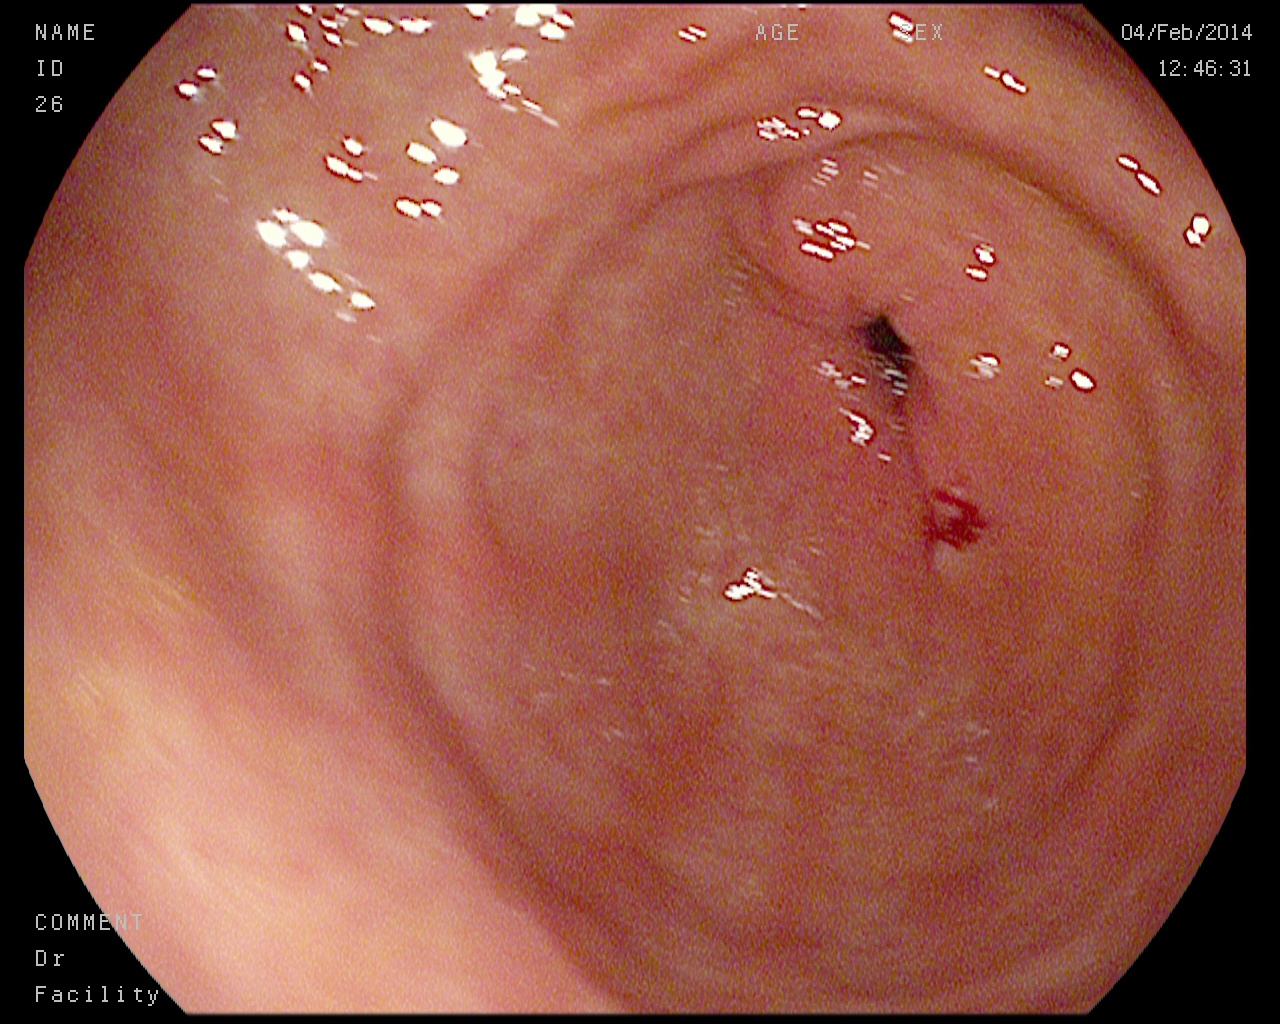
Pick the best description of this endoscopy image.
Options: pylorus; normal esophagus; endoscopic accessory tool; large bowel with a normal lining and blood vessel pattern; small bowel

pylorus